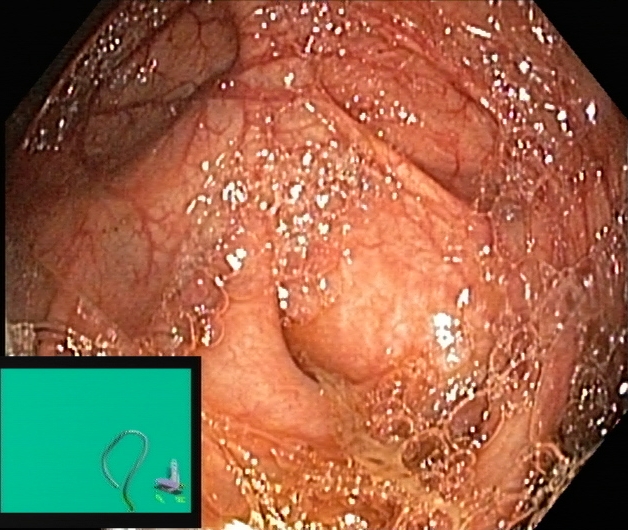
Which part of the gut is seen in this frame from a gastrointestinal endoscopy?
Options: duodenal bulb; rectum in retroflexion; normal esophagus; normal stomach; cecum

cecum